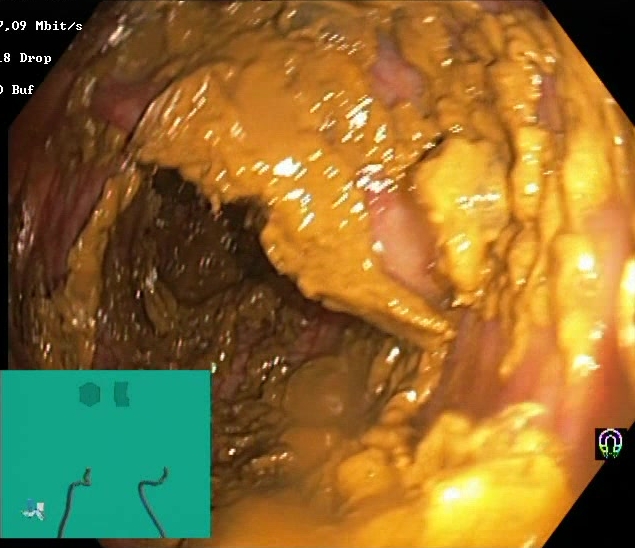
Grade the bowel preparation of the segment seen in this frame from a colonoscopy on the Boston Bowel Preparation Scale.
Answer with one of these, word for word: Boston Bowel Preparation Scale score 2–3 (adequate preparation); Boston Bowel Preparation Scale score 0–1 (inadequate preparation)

Boston Bowel Preparation Scale score 0–1 (inadequate preparation)